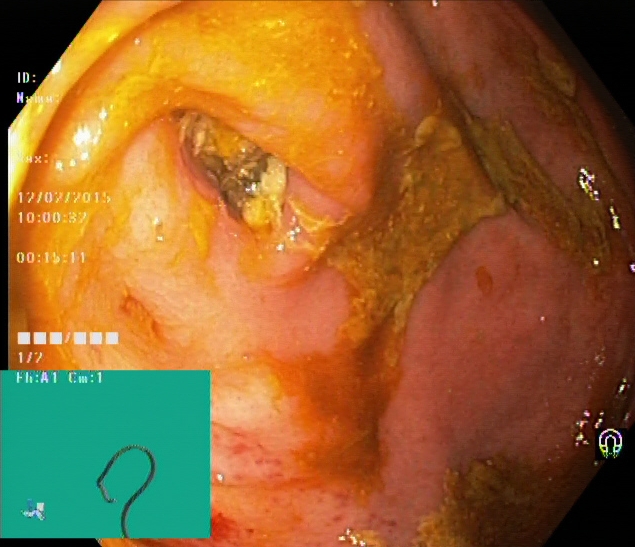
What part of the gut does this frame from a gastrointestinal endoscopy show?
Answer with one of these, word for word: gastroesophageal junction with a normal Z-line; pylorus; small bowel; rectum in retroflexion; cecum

cecum